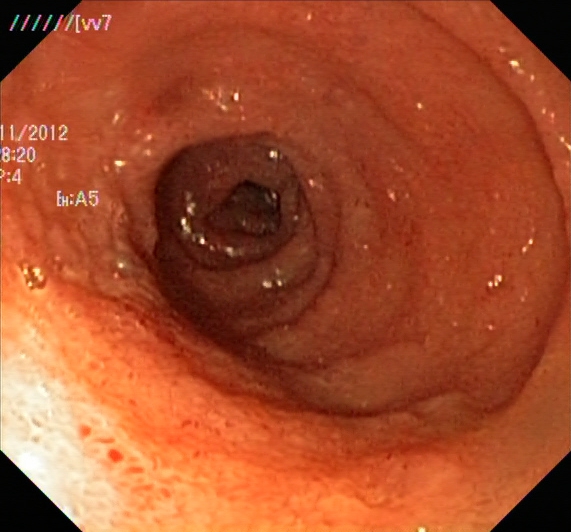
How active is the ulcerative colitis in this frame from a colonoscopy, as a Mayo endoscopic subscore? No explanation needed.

ulcerative colitis, Mayo endoscopic subscore 2